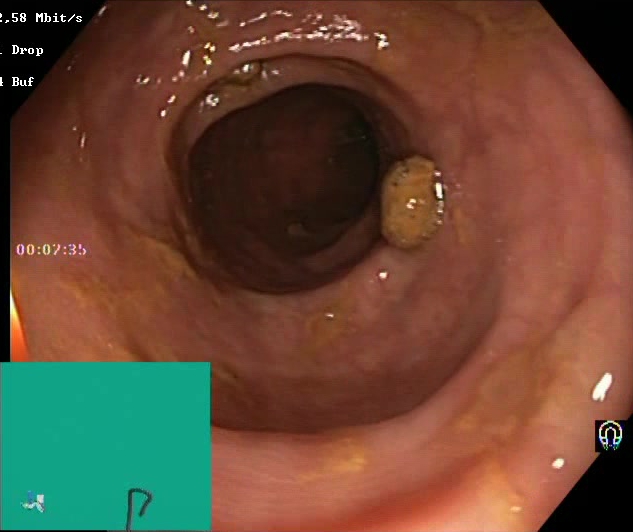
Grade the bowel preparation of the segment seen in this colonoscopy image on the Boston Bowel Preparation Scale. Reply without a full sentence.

Boston Bowel Preparation Scale score 2–3 (adequate preparation)